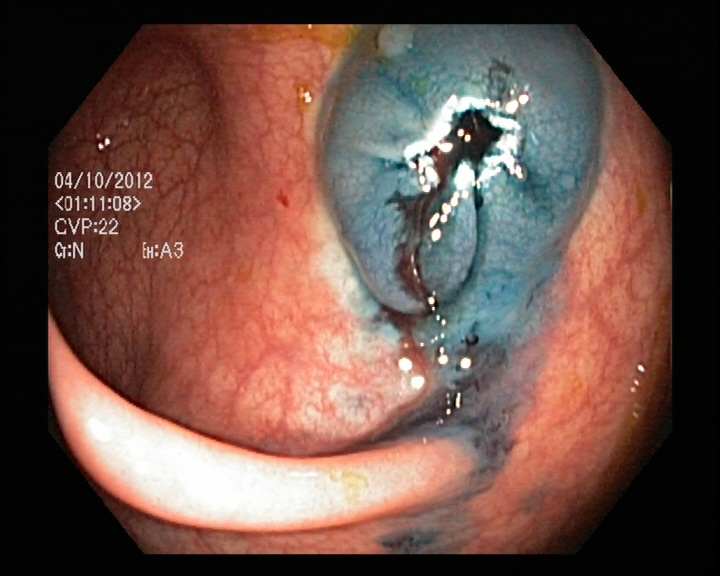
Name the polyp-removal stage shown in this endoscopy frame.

dyed resection margin (post-polypectomy)